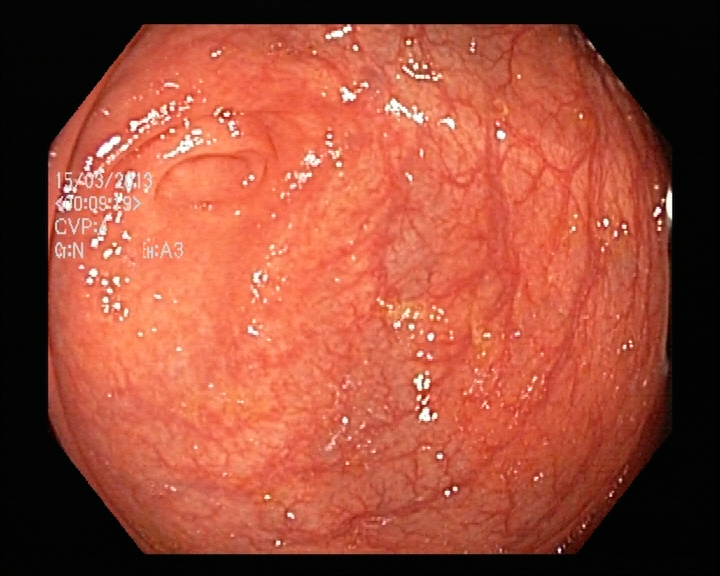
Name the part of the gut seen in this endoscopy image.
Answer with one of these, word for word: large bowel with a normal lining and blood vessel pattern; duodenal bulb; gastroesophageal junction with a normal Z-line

large bowel with a normal lining and blood vessel pattern